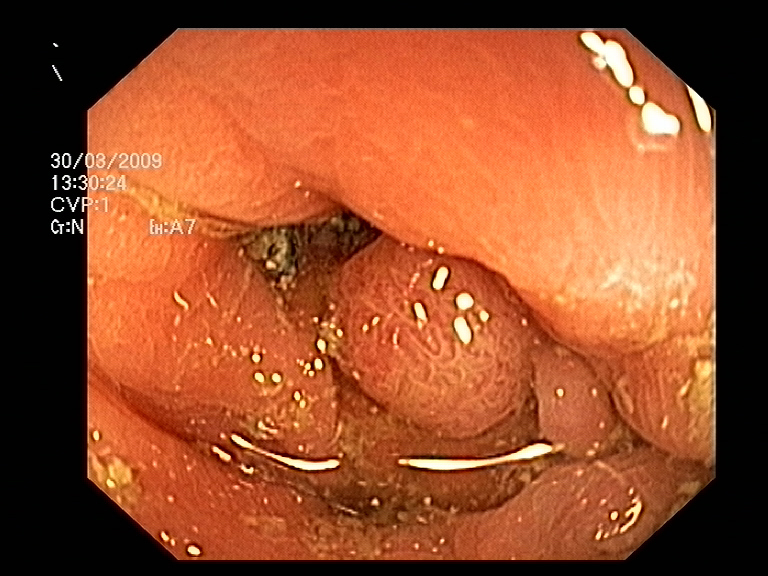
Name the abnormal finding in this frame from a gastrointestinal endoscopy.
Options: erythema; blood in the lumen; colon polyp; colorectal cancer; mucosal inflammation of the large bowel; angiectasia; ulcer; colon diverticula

colon polyp